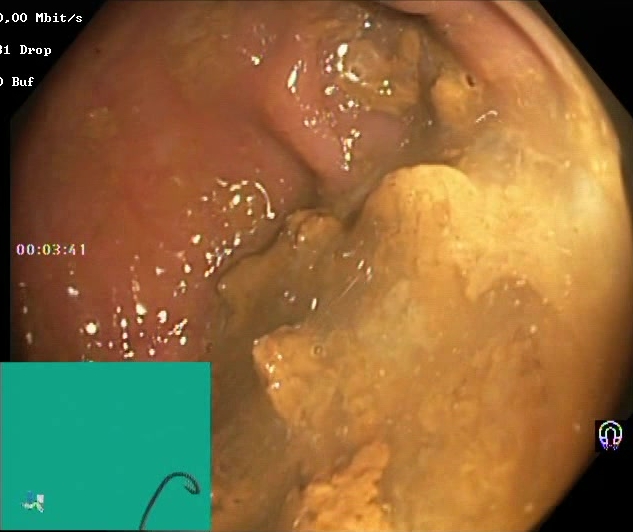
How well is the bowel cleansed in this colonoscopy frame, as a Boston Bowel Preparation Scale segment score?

Boston Bowel Preparation Scale score 0–1 (inadequate preparation)